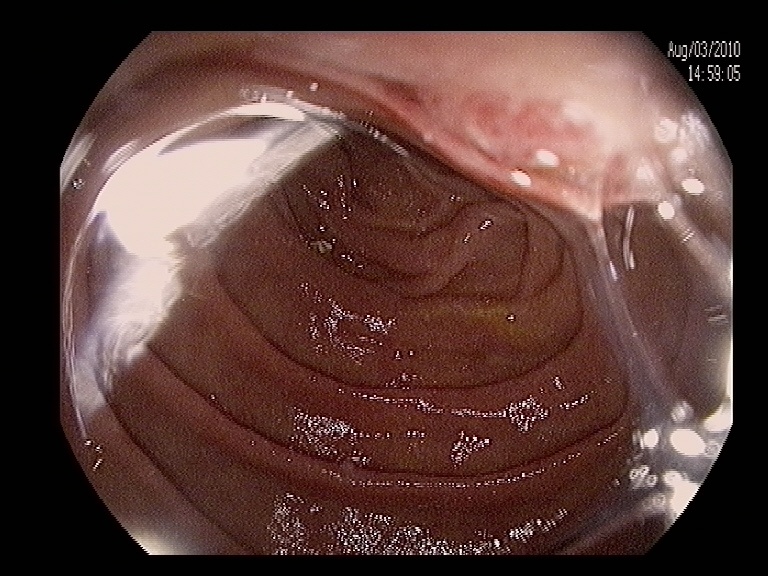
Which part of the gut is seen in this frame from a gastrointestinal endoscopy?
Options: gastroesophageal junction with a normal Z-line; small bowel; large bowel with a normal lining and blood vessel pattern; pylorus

small bowel